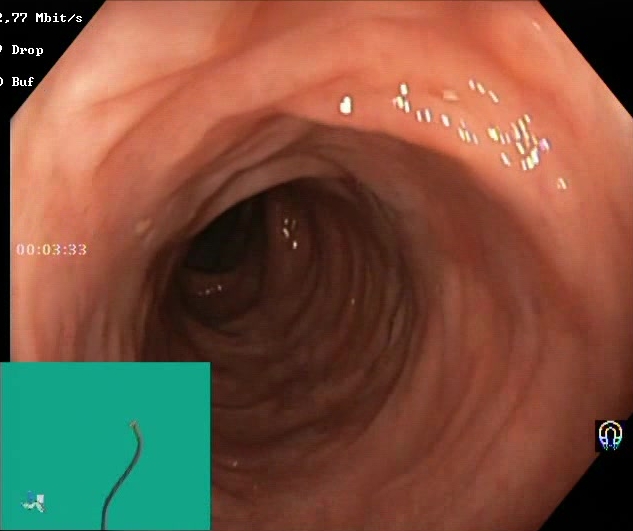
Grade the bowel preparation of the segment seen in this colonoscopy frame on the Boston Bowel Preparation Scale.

Boston Bowel Preparation Scale score 2–3 (adequate preparation)